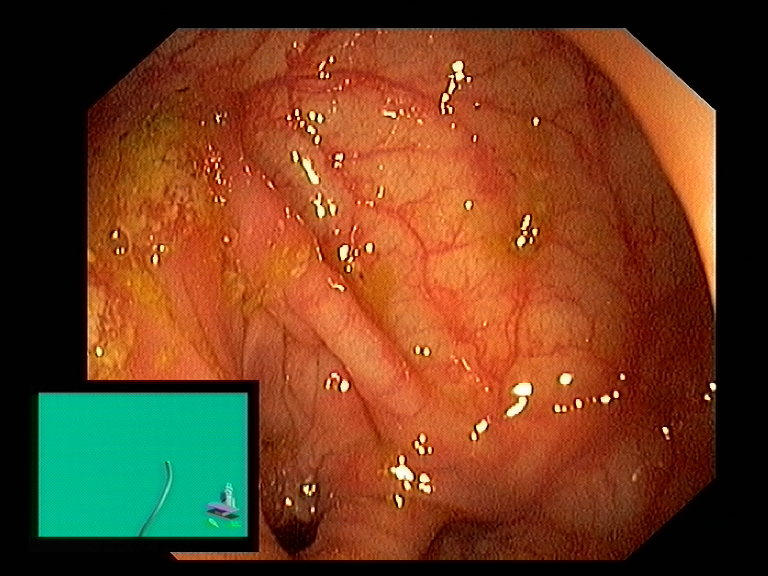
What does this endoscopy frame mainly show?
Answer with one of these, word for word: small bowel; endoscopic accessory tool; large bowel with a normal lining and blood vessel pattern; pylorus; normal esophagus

large bowel with a normal lining and blood vessel pattern